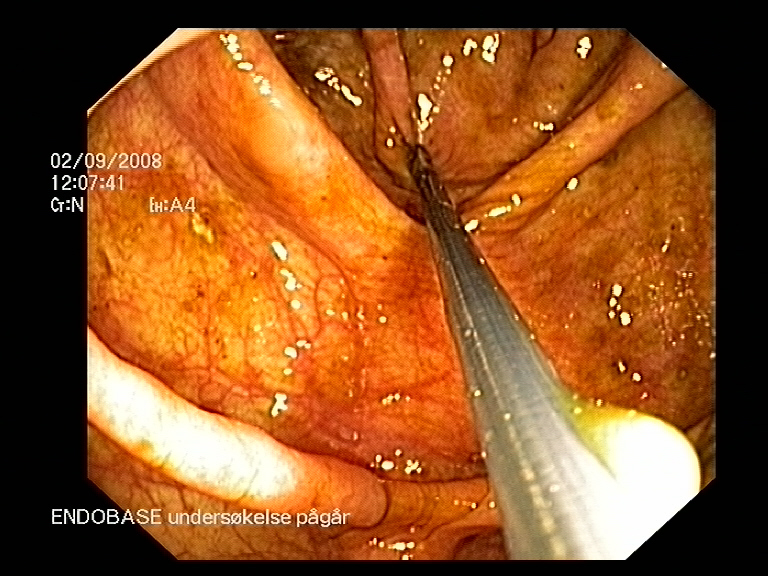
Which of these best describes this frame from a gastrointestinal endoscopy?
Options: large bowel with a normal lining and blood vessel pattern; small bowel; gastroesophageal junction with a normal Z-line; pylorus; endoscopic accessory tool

endoscopic accessory tool